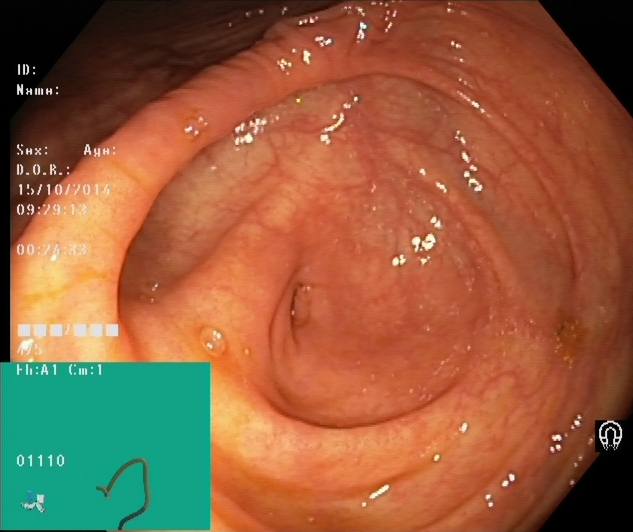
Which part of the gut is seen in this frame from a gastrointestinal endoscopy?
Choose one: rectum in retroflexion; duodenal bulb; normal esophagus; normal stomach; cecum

cecum